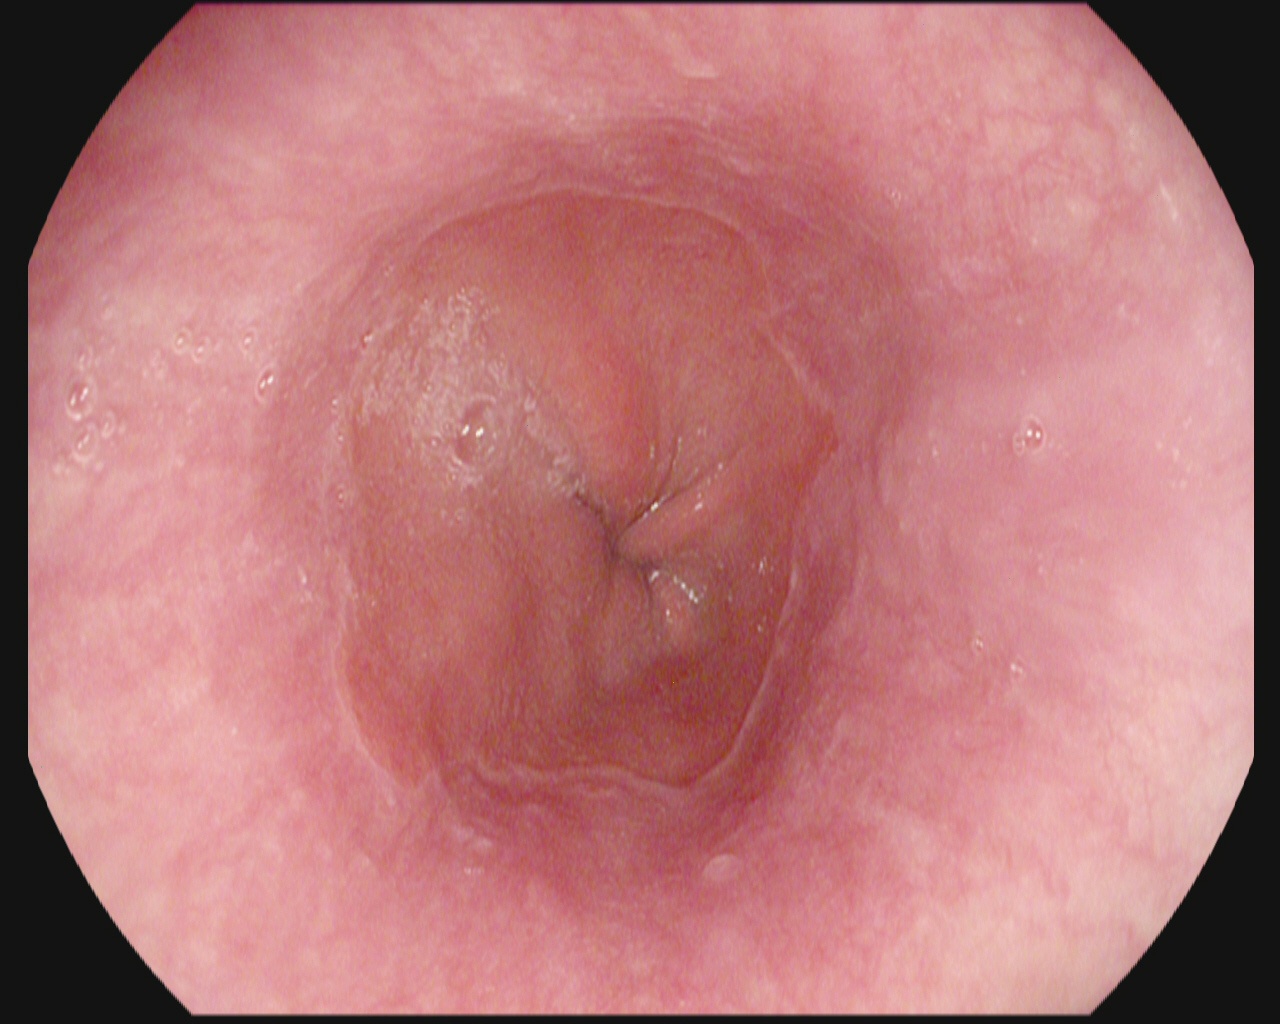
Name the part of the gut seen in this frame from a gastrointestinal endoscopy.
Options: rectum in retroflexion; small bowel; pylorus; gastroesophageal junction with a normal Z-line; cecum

gastroesophageal junction with a normal Z-line